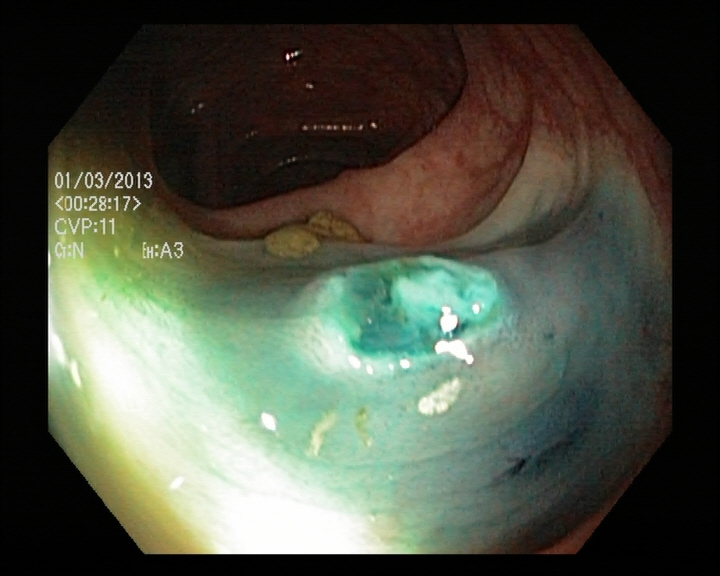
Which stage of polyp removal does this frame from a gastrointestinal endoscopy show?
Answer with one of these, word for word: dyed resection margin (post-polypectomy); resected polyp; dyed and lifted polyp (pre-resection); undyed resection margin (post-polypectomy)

dyed resection margin (post-polypectomy)